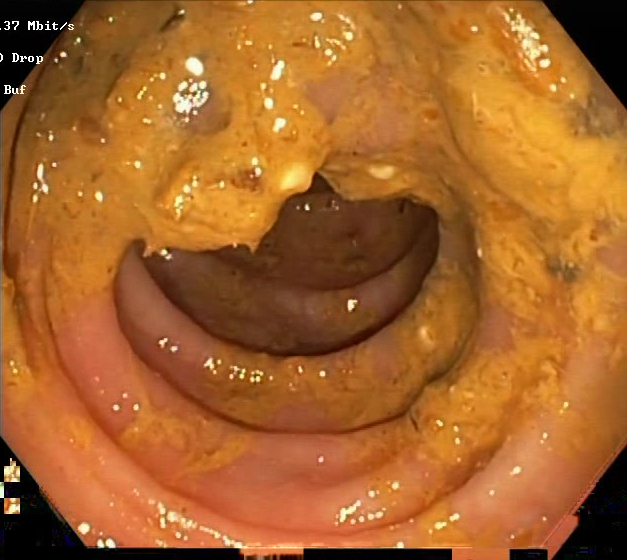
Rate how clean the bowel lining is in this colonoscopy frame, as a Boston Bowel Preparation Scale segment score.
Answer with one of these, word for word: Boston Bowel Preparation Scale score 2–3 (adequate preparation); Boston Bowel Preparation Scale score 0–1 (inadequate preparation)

Boston Bowel Preparation Scale score 0–1 (inadequate preparation)